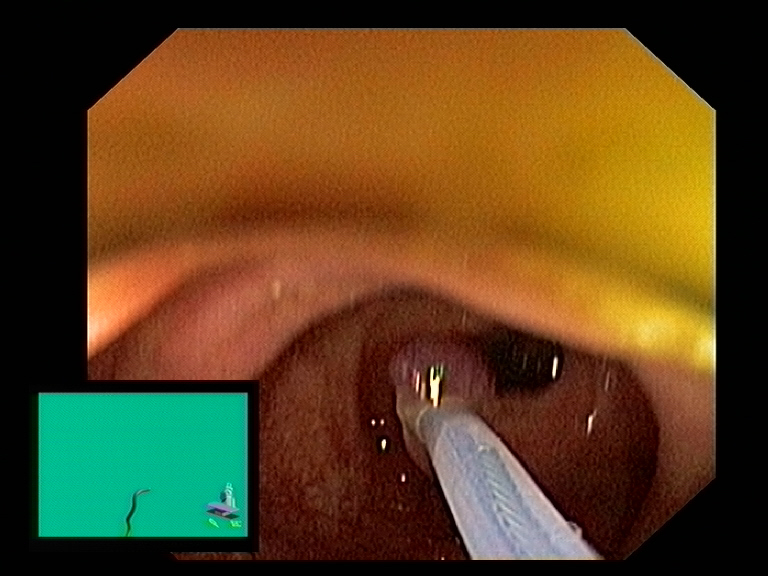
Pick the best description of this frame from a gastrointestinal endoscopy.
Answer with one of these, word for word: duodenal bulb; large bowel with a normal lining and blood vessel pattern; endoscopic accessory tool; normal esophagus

endoscopic accessory tool